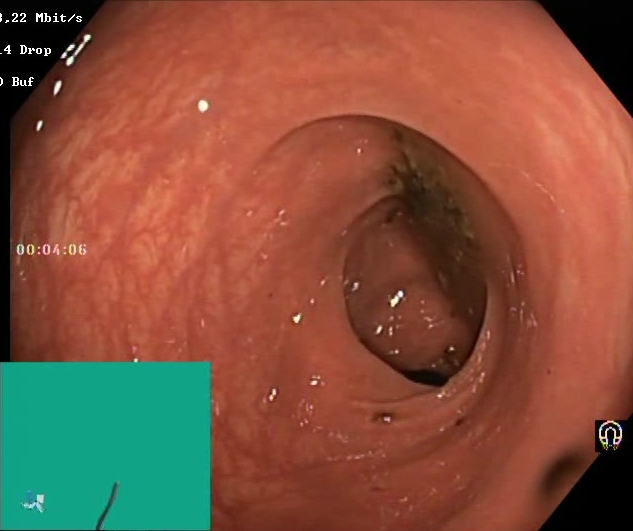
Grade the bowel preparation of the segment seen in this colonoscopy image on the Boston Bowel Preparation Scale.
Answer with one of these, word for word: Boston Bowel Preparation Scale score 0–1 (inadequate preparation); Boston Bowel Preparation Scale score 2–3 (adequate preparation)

Boston Bowel Preparation Scale score 0–1 (inadequate preparation)